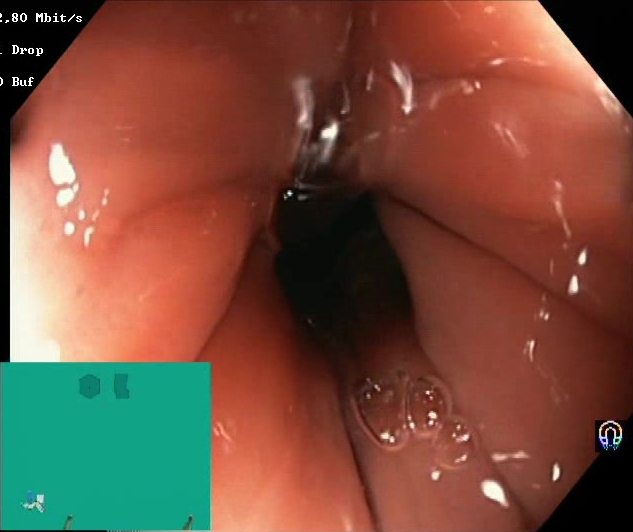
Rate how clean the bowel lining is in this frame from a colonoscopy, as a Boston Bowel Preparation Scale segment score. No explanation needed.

Boston Bowel Preparation Scale score 2–3 (adequate preparation)